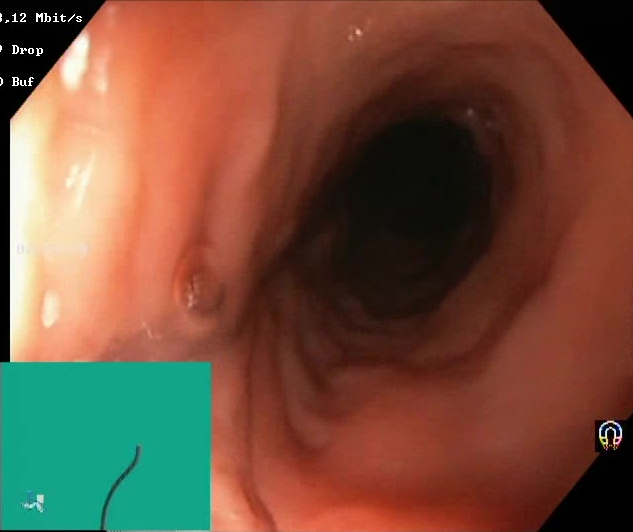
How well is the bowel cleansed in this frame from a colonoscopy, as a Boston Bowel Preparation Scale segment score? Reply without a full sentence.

Boston Bowel Preparation Scale score 2–3 (adequate preparation)